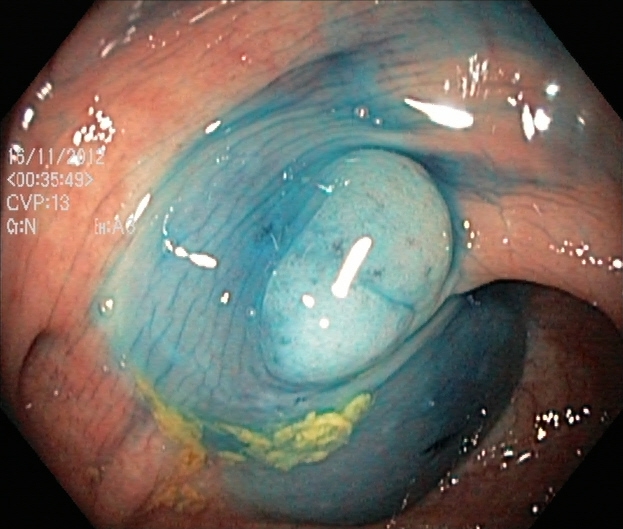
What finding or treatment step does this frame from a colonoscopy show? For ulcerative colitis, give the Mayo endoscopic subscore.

dyed and lifted polyp (pre-resection)